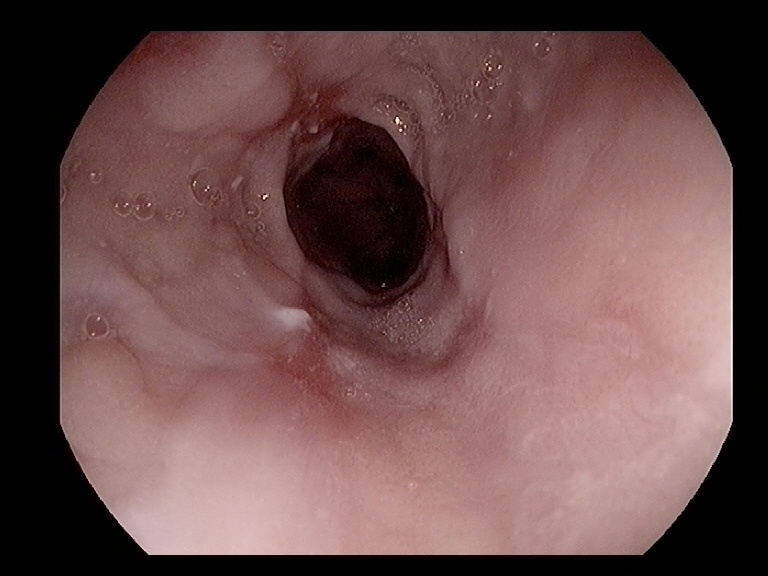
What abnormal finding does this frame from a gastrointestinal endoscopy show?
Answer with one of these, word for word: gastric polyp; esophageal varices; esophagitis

esophagitis